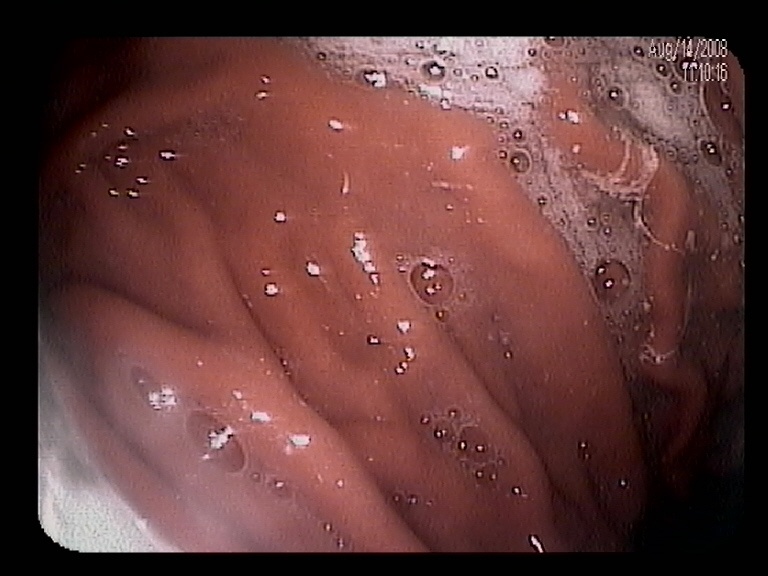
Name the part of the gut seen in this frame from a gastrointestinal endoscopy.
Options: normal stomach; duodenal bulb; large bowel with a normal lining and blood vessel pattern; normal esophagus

normal stomach